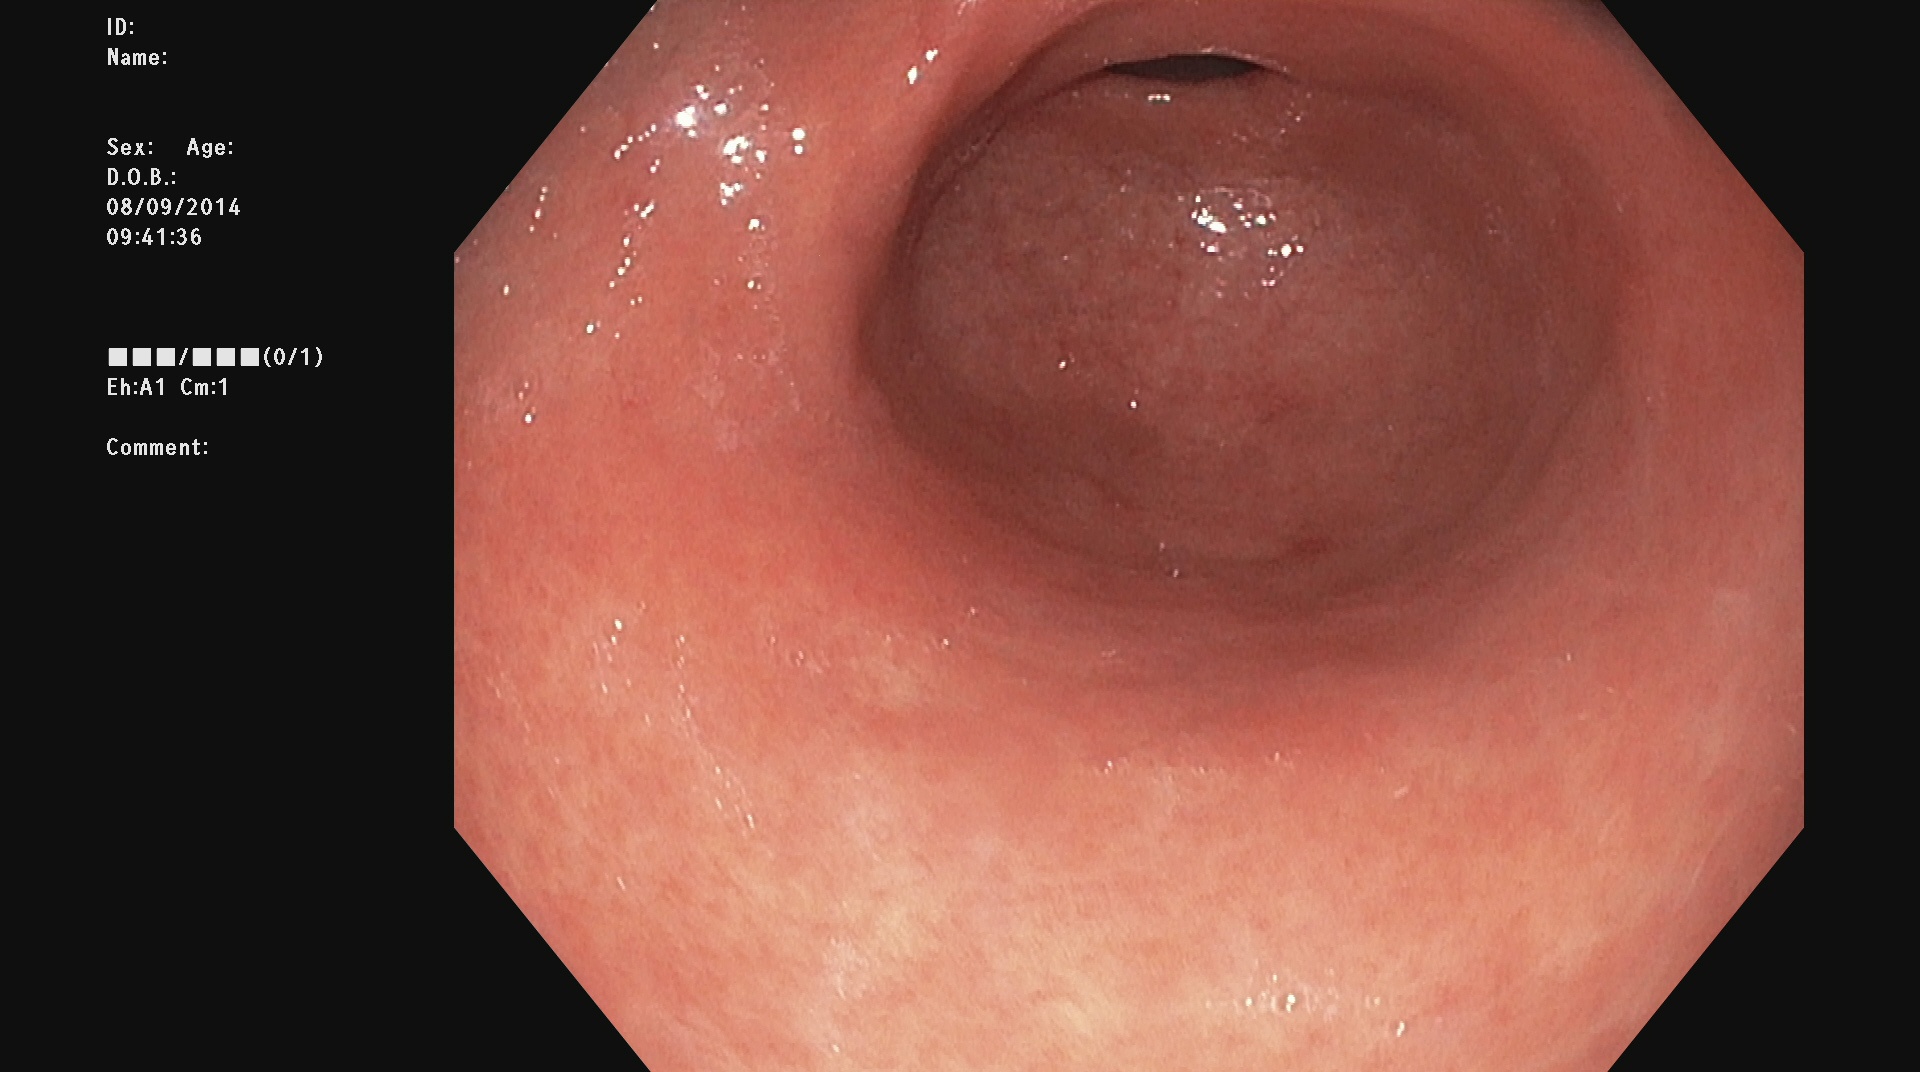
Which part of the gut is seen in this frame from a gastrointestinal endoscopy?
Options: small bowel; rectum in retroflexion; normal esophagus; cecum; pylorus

pylorus